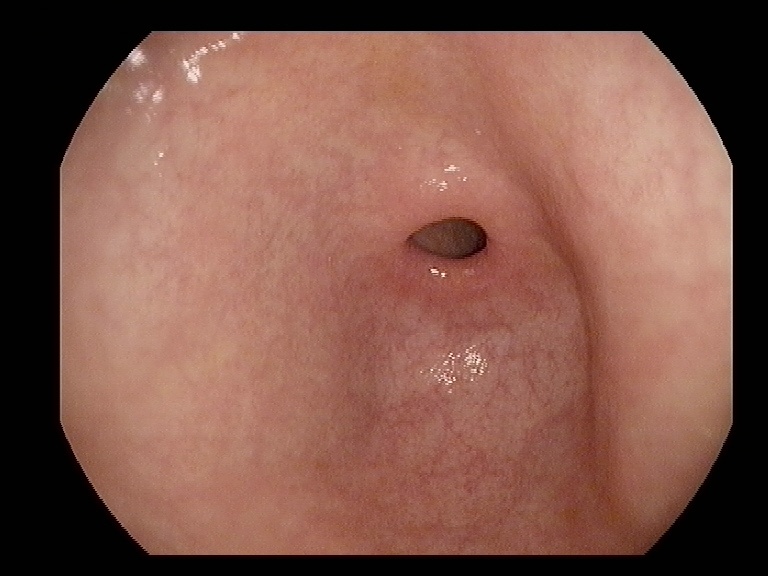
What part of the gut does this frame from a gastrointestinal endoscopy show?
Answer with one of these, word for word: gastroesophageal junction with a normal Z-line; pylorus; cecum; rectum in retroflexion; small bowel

pylorus